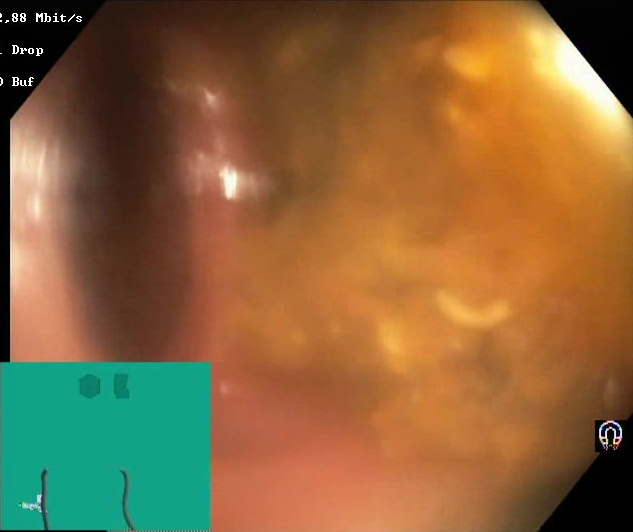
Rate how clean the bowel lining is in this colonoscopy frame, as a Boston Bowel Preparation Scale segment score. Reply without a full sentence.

Boston Bowel Preparation Scale score 0–1 (inadequate preparation)